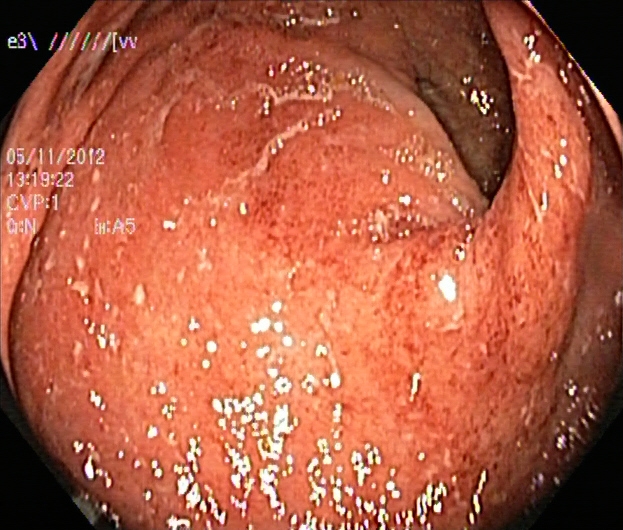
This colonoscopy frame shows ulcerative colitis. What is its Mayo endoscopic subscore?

ulcerative colitis, Mayo endoscopic subscore 2